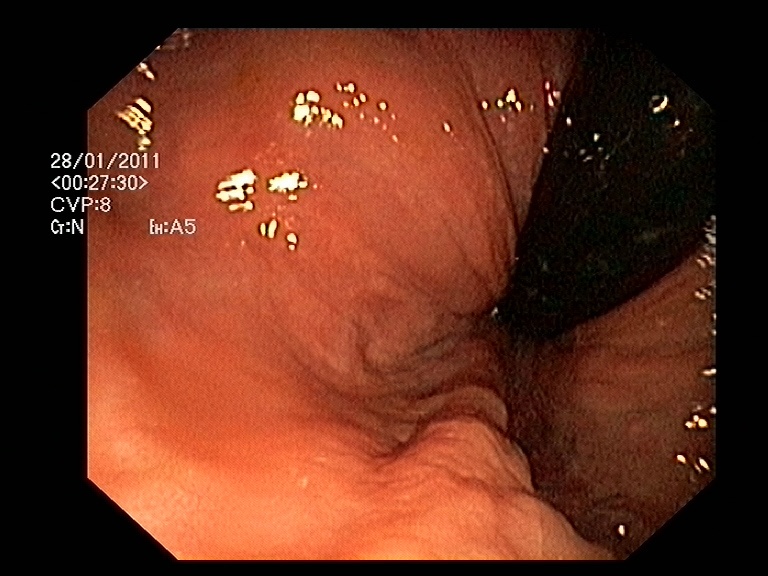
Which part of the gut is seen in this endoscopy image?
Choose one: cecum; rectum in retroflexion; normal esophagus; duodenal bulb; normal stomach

normal stomach